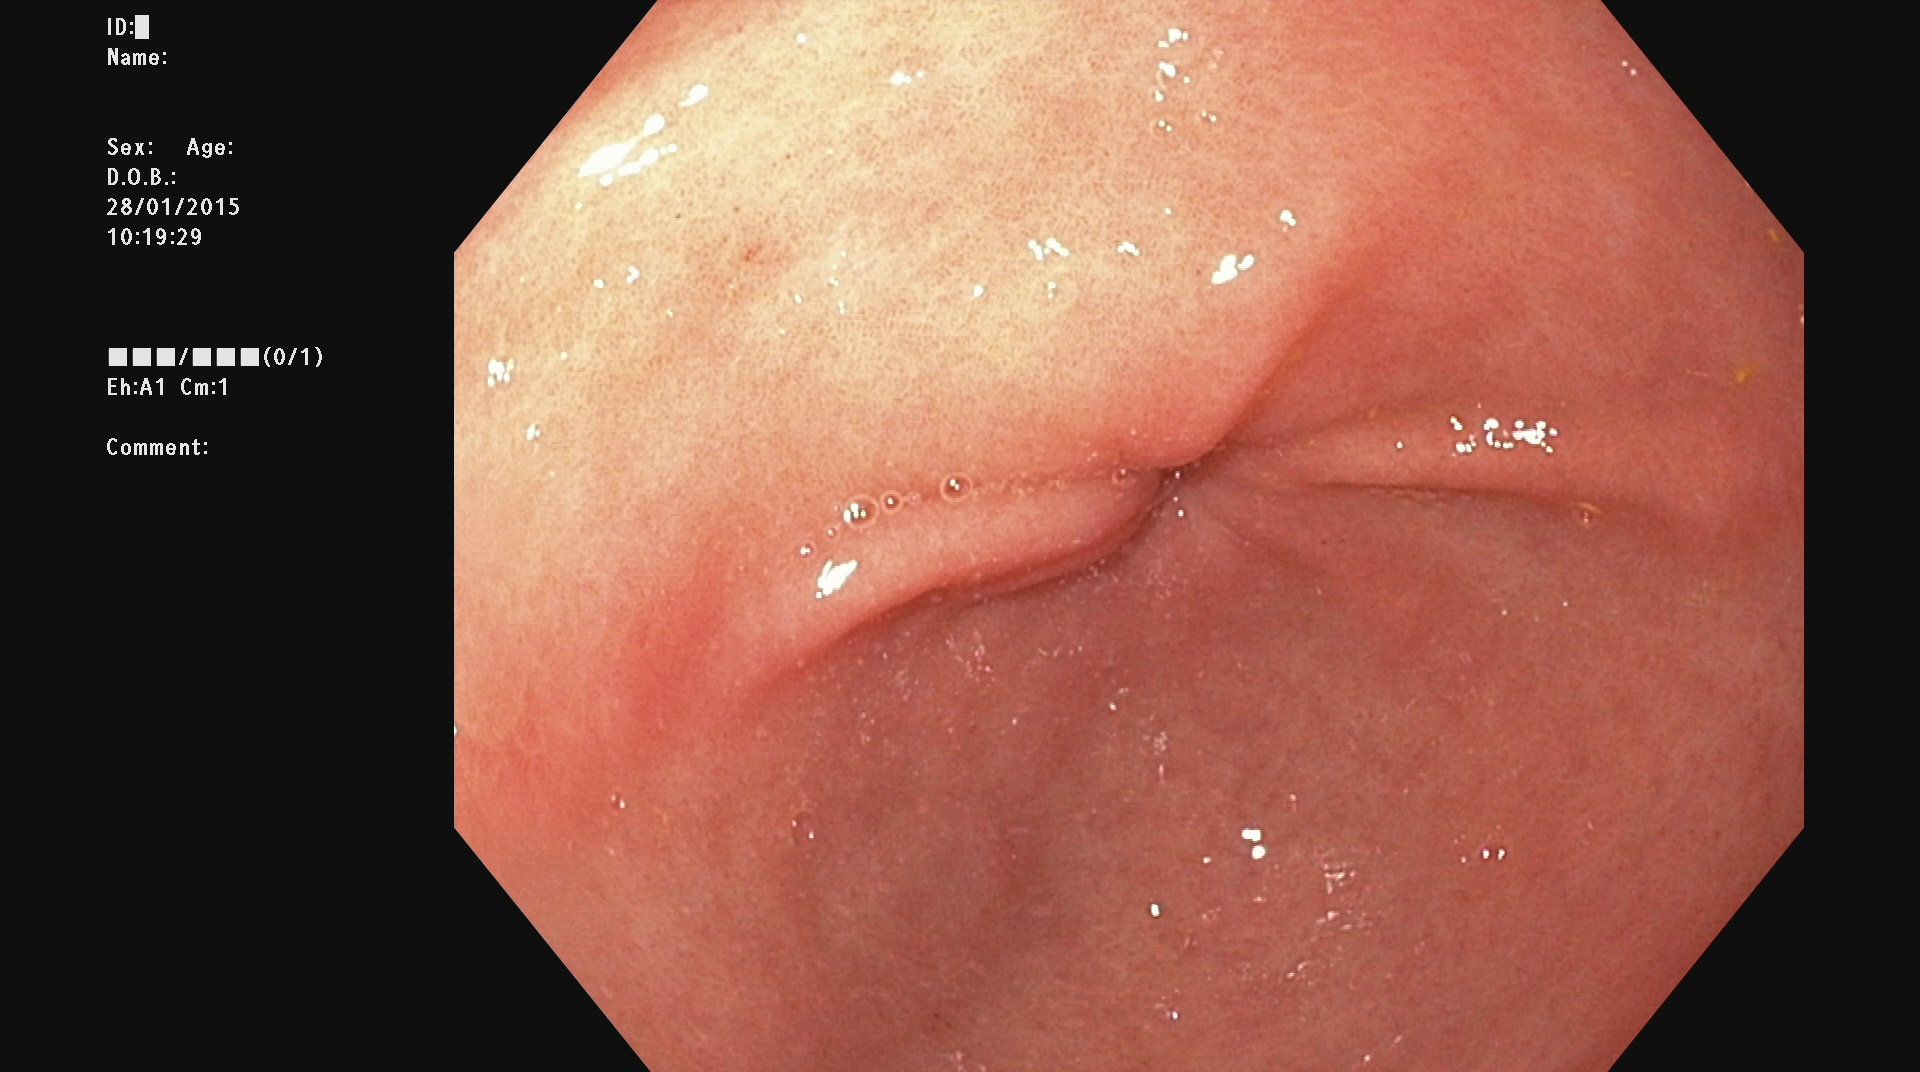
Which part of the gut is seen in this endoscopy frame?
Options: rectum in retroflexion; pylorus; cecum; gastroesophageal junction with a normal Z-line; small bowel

pylorus